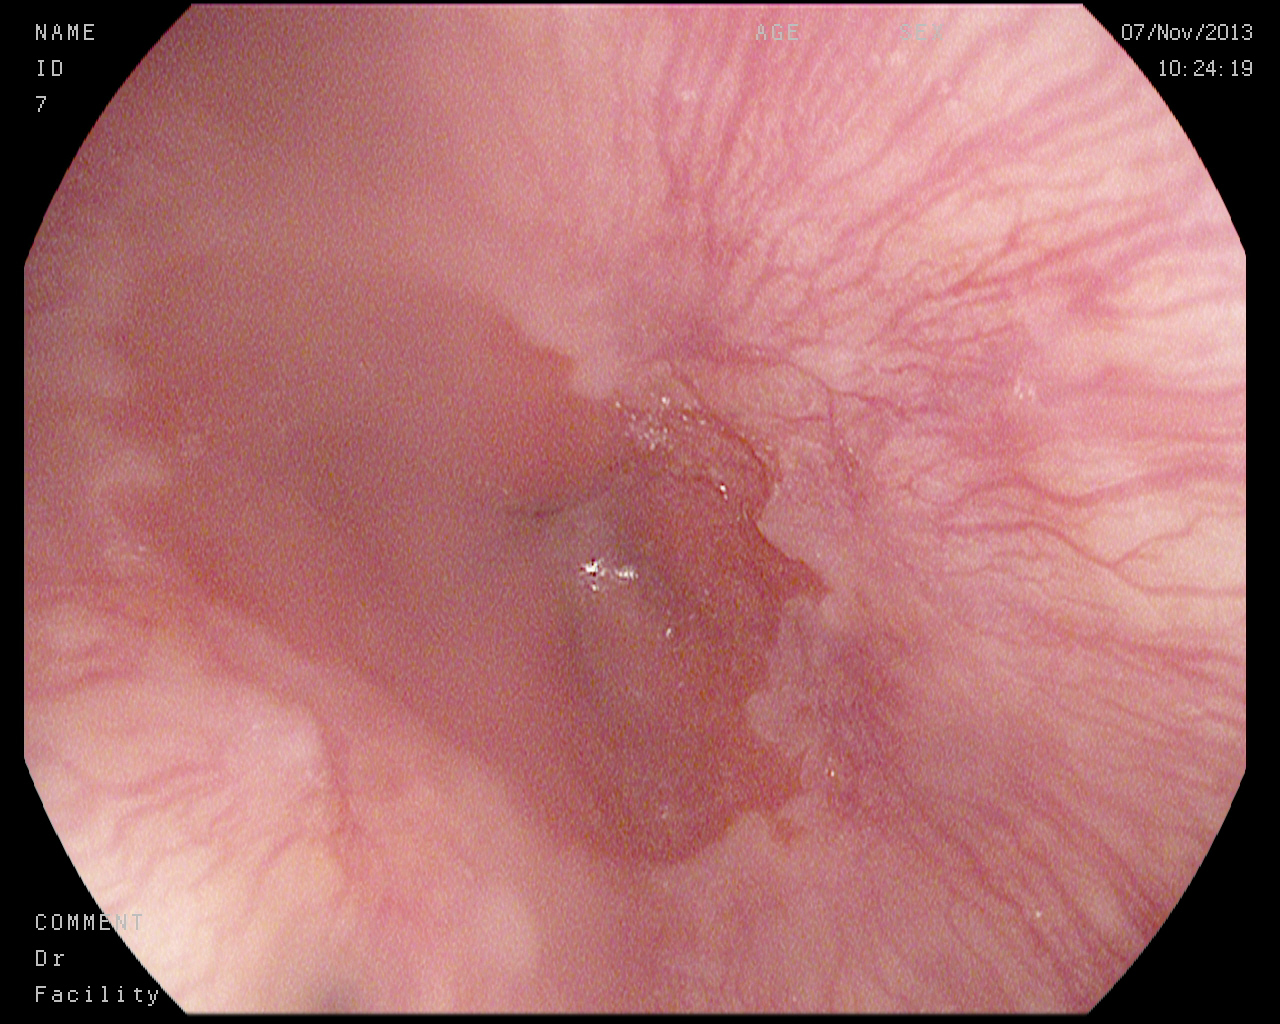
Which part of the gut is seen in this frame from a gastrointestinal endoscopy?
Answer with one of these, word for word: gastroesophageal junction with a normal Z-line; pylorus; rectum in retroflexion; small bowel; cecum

gastroesophageal junction with a normal Z-line